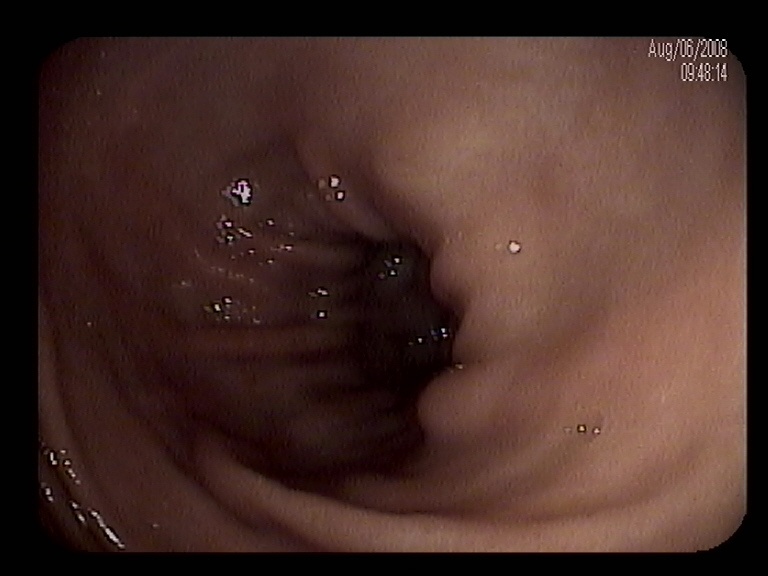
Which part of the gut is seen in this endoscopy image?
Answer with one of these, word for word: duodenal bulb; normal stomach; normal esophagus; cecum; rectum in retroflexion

normal stomach